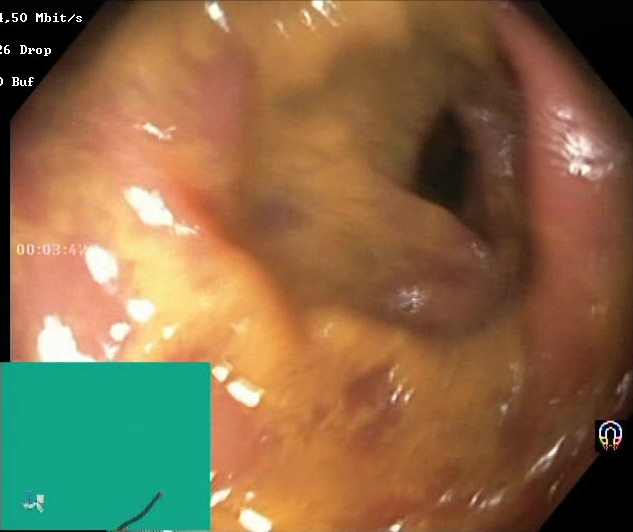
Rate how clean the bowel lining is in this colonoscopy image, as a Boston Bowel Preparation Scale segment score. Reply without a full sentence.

Boston Bowel Preparation Scale score 0–1 (inadequate preparation)